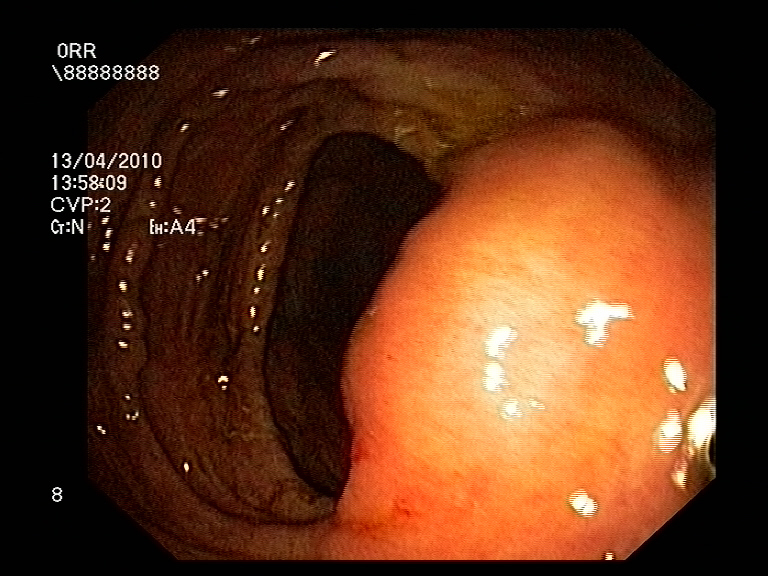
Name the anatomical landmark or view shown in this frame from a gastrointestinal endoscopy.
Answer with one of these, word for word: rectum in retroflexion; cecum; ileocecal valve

ileocecal valve